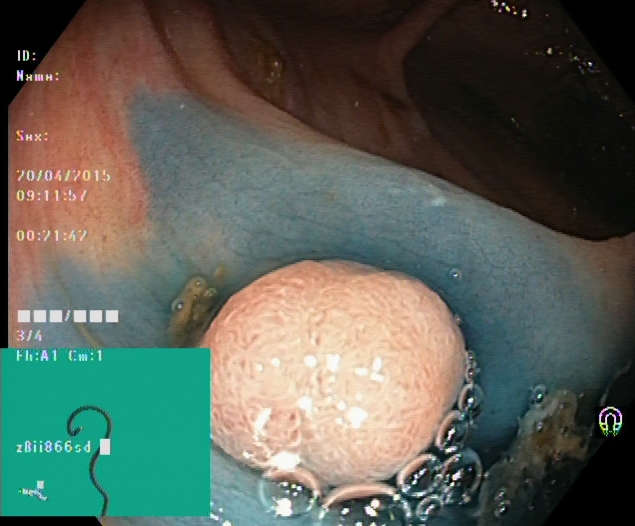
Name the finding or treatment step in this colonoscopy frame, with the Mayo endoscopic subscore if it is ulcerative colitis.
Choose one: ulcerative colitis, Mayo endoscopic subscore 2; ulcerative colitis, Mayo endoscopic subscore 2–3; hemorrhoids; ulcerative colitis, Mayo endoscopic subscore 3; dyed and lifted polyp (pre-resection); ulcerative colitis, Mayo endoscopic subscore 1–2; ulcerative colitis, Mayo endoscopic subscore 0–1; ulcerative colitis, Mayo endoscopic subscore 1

dyed and lifted polyp (pre-resection)